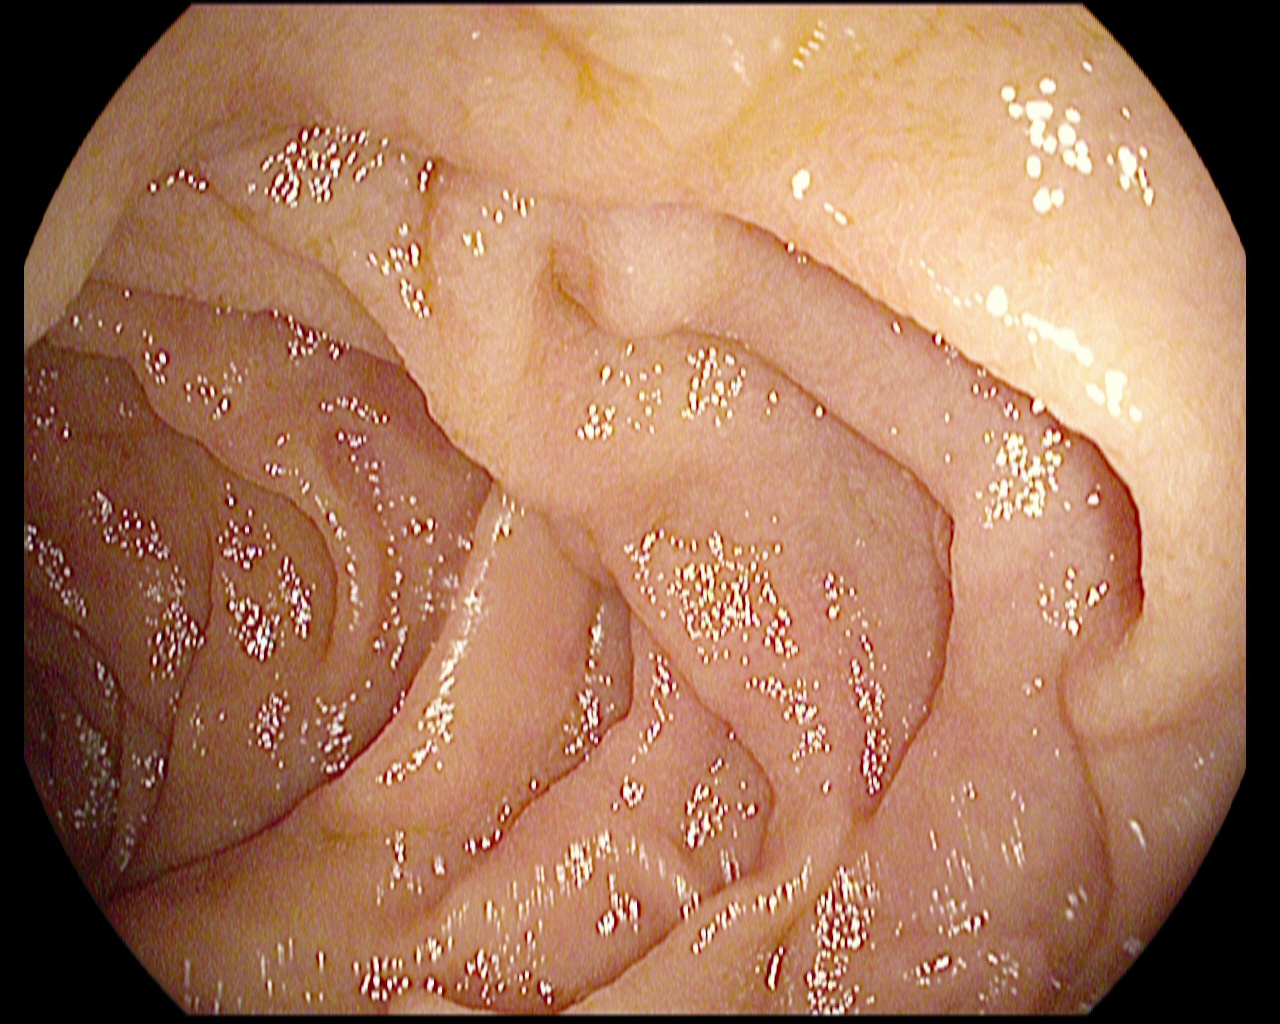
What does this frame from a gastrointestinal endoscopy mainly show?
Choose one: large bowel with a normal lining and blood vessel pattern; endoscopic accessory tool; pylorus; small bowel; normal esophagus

small bowel